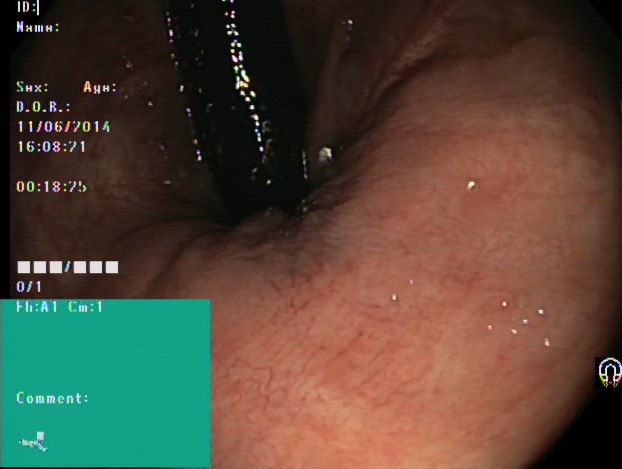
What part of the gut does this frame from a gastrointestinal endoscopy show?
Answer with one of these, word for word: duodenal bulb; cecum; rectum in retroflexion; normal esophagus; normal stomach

rectum in retroflexion